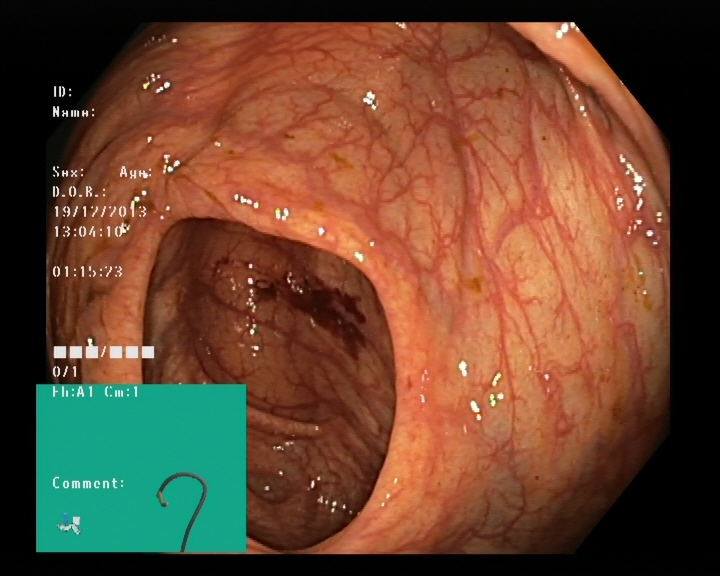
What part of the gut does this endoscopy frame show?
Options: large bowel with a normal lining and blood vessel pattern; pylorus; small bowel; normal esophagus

large bowel with a normal lining and blood vessel pattern